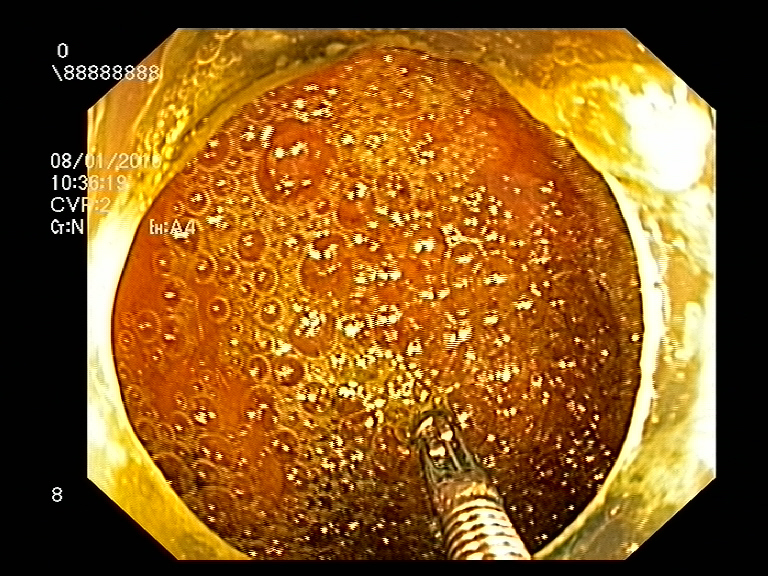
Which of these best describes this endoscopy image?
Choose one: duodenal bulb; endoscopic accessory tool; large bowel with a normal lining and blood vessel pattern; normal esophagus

endoscopic accessory tool